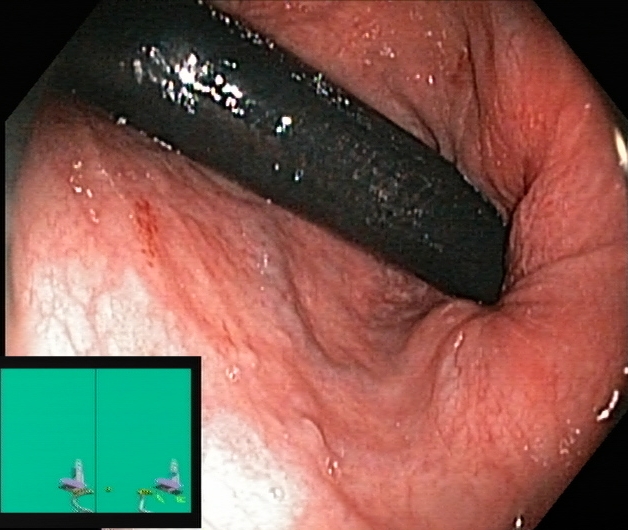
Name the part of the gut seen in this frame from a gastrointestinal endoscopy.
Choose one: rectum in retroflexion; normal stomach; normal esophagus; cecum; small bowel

rectum in retroflexion